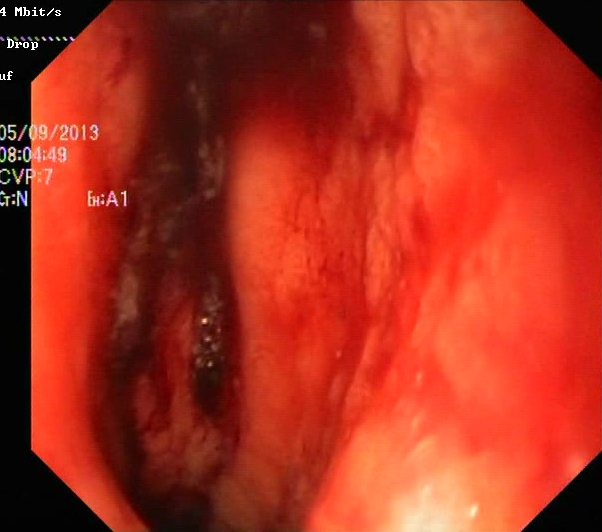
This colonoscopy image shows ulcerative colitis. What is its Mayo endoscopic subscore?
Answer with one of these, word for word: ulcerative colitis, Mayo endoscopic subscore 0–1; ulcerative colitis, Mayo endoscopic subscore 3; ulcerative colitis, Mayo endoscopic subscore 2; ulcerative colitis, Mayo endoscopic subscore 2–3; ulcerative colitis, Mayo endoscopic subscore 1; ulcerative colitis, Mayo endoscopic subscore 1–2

ulcerative colitis, Mayo endoscopic subscore 3